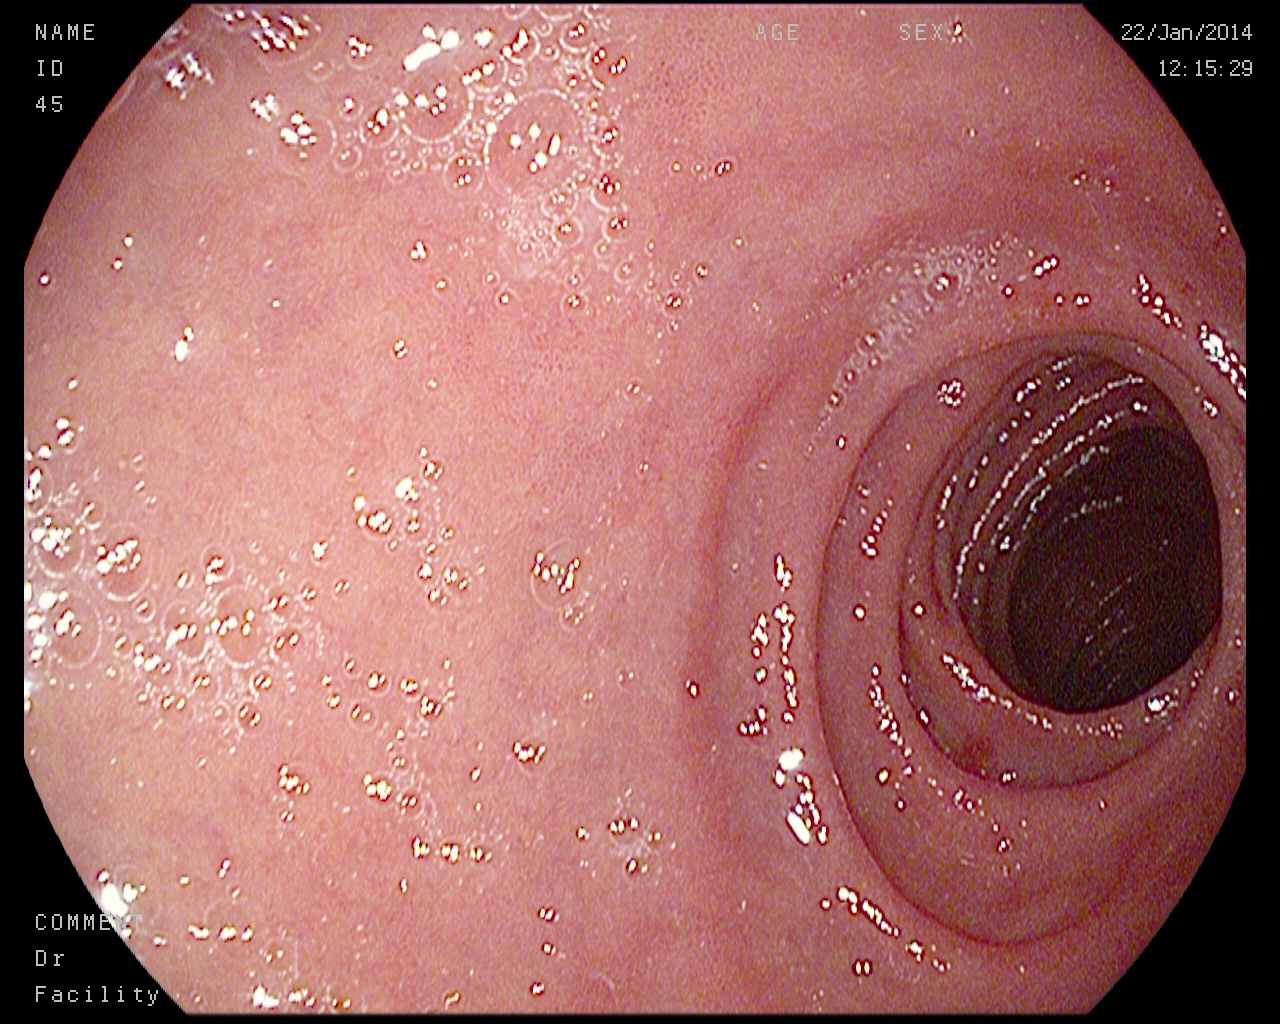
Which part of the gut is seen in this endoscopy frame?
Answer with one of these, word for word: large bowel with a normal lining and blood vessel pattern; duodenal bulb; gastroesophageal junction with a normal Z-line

duodenal bulb